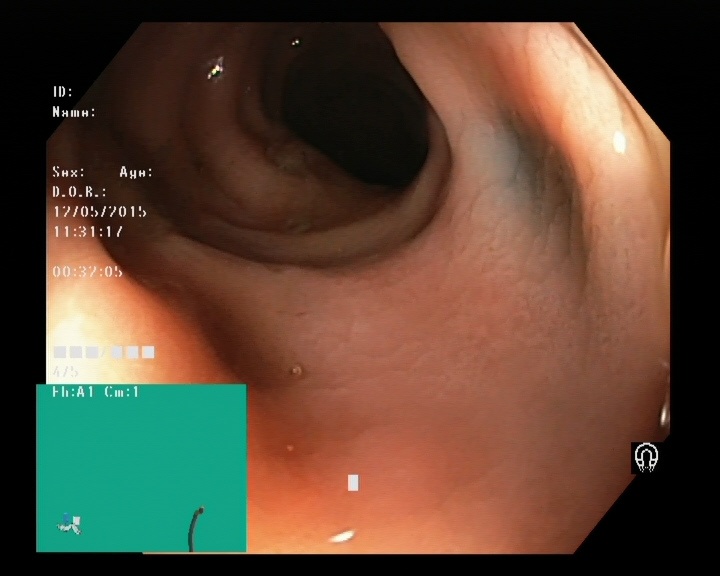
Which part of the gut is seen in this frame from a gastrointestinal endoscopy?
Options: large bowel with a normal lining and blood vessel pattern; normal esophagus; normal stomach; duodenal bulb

large bowel with a normal lining and blood vessel pattern